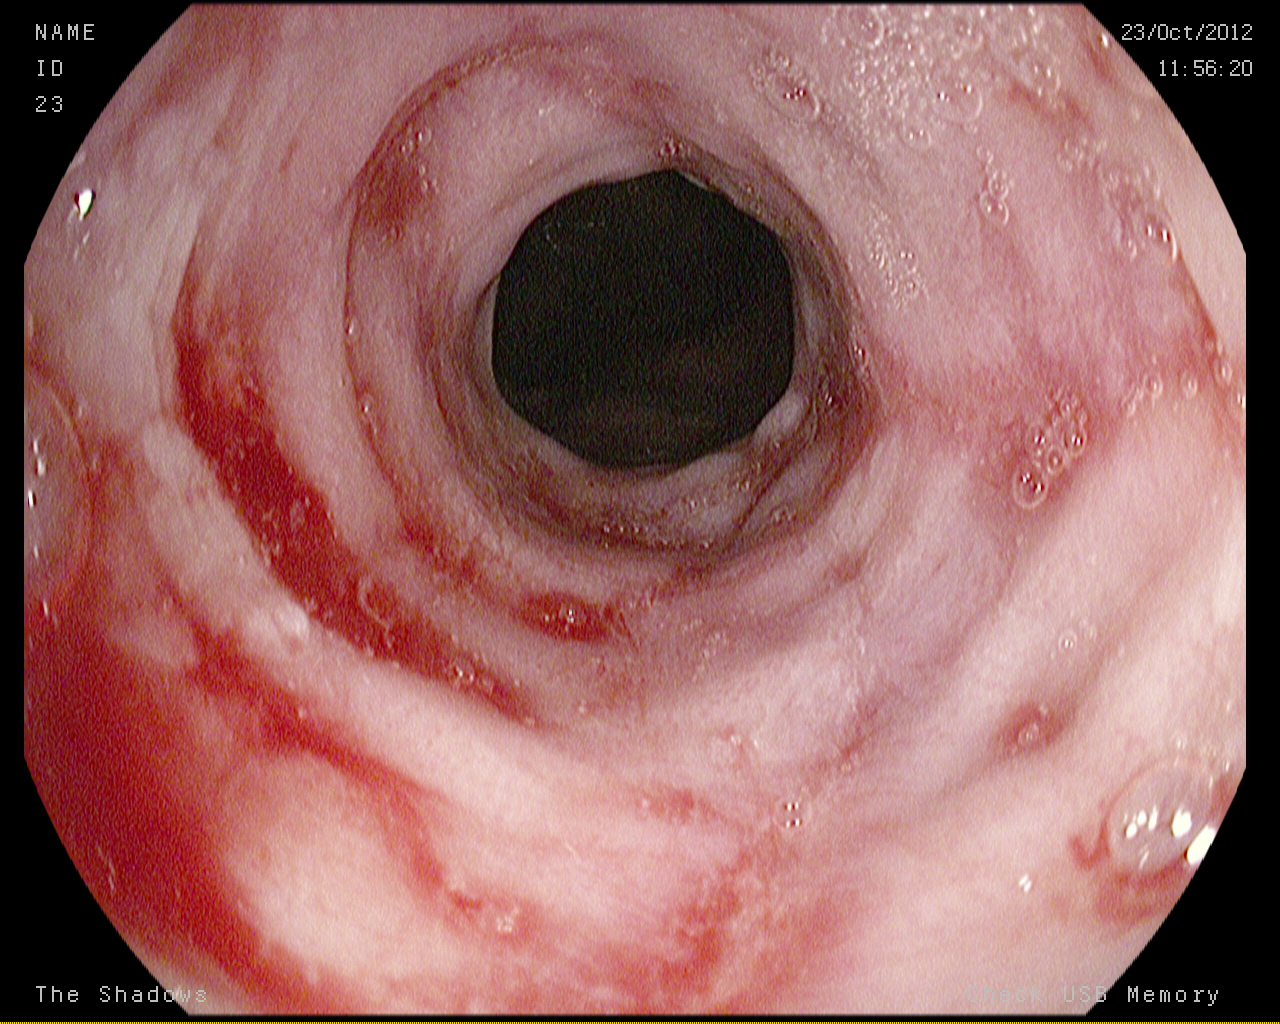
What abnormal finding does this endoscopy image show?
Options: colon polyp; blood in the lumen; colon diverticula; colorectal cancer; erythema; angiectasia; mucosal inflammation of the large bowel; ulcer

blood in the lumen